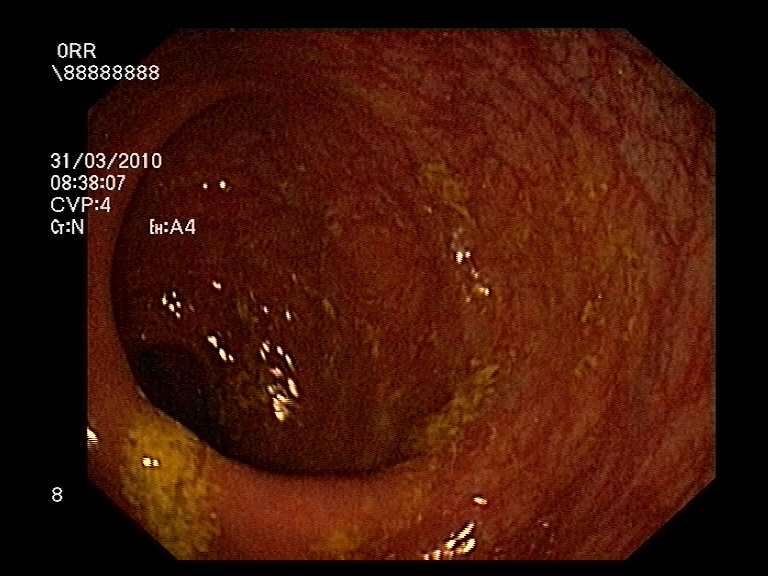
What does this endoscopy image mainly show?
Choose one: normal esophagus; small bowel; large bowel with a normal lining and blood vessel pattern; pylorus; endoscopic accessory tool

large bowel with a normal lining and blood vessel pattern